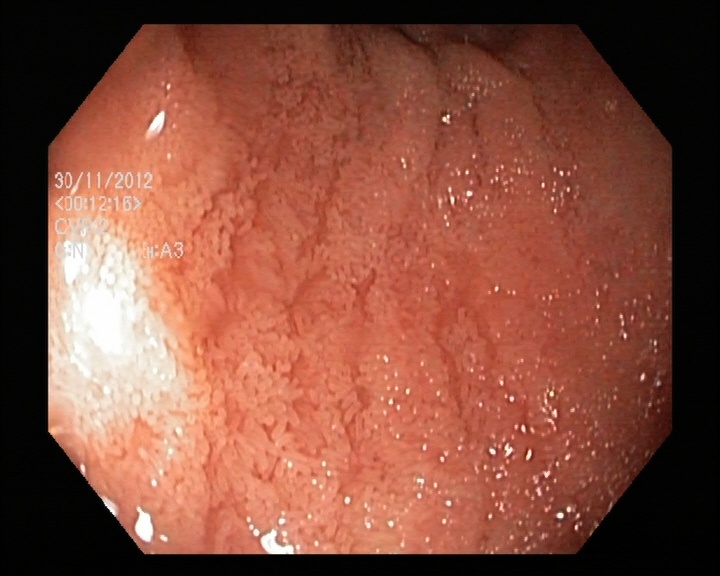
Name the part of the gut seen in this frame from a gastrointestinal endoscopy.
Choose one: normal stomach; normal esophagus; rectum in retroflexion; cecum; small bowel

small bowel